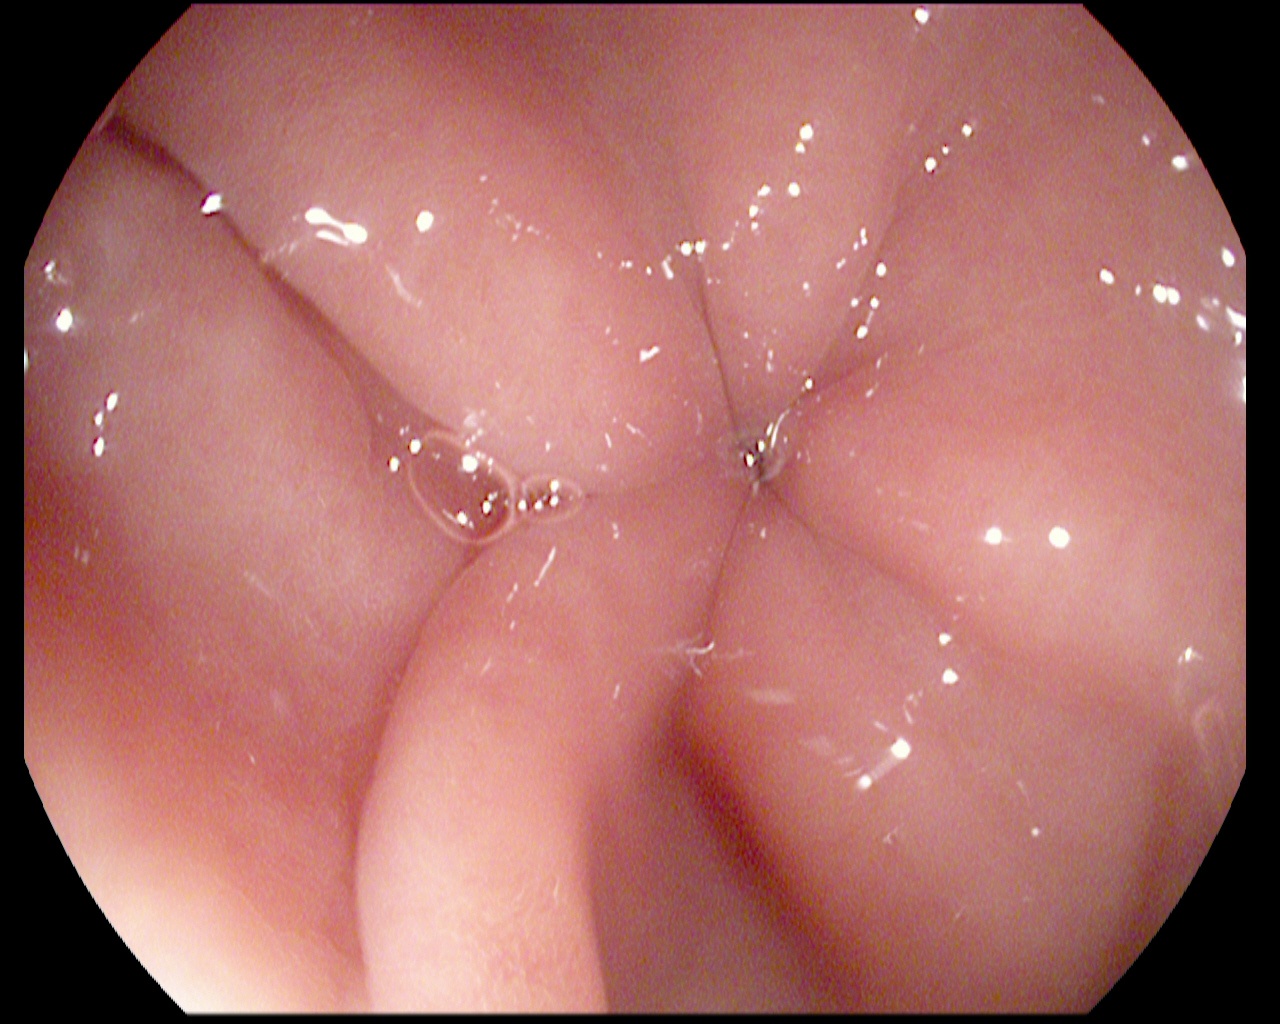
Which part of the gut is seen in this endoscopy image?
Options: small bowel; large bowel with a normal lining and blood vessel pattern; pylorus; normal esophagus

pylorus